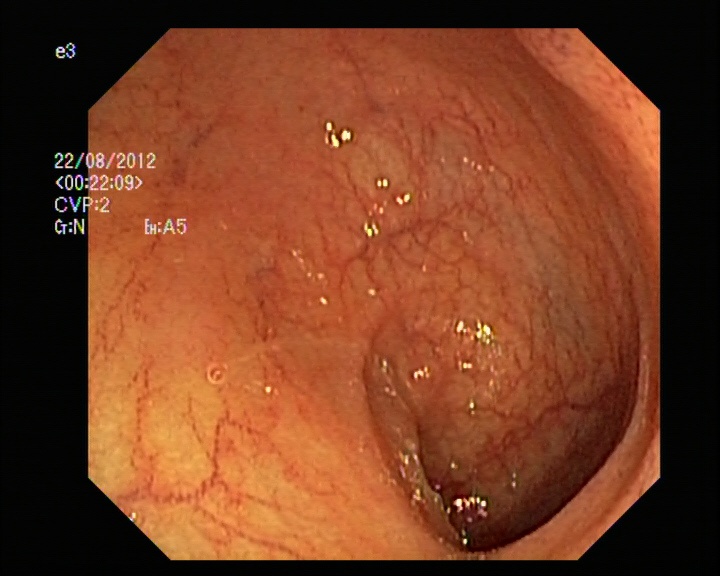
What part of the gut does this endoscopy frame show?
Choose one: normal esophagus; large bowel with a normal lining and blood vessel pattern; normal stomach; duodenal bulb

large bowel with a normal lining and blood vessel pattern